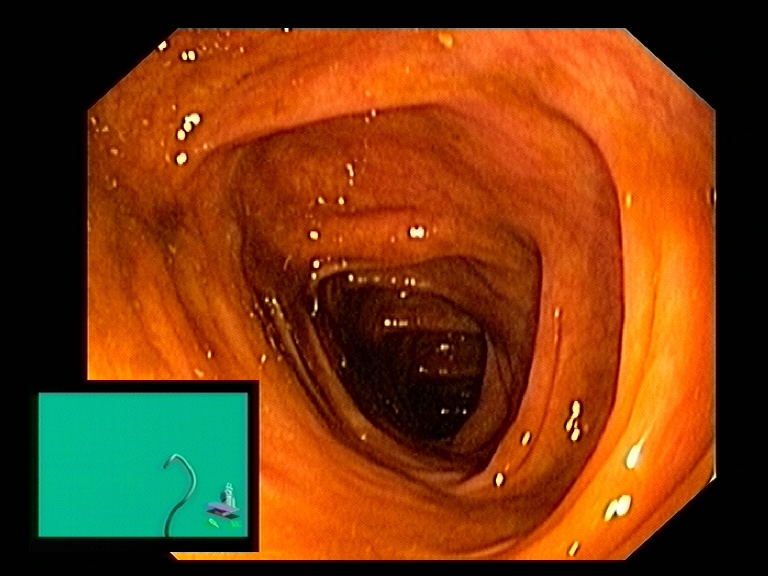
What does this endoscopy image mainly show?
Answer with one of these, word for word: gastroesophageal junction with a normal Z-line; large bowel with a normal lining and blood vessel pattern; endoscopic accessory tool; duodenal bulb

large bowel with a normal lining and blood vessel pattern